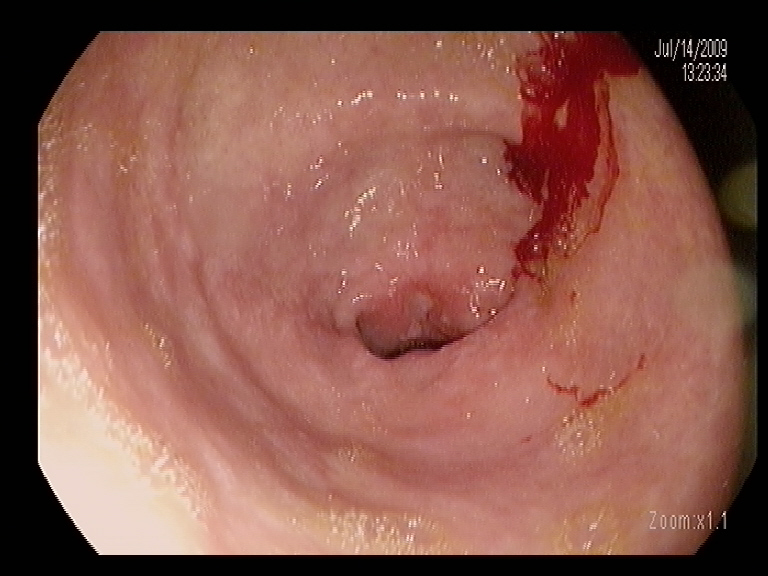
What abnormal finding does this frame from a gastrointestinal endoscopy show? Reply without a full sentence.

blood in the lumen